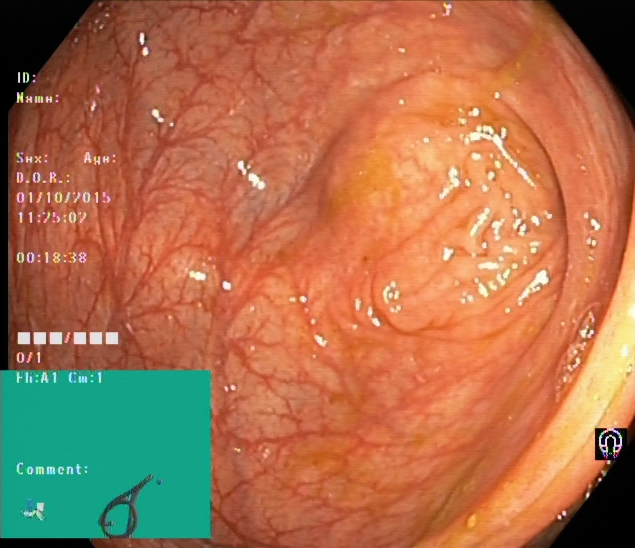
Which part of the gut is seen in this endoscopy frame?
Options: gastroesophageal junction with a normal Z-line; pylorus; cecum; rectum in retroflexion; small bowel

cecum